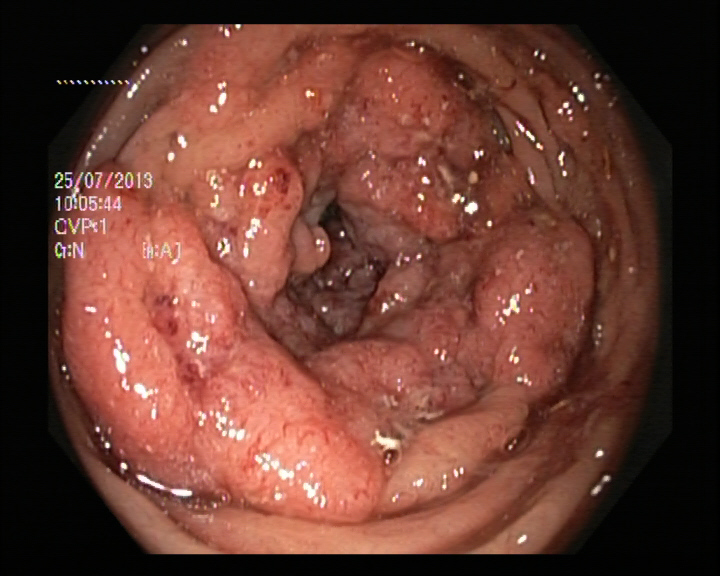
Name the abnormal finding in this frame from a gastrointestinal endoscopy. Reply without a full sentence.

colon polyp